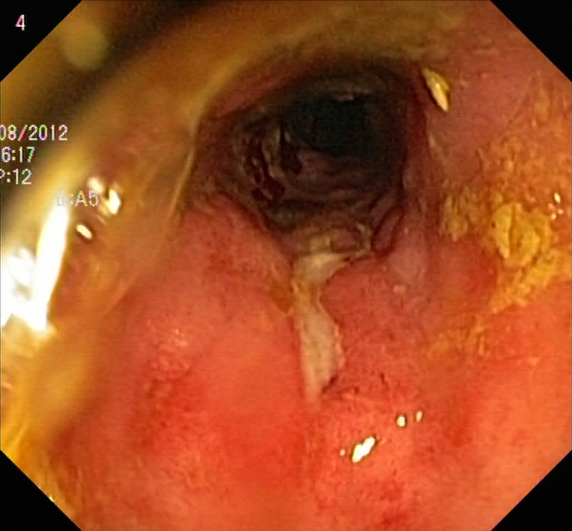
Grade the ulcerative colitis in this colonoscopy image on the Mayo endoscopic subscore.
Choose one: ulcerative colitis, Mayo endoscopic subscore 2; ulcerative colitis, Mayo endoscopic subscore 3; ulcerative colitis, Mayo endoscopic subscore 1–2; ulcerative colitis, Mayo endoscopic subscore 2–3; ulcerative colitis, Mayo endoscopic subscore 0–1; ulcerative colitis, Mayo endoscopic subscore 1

ulcerative colitis, Mayo endoscopic subscore 3